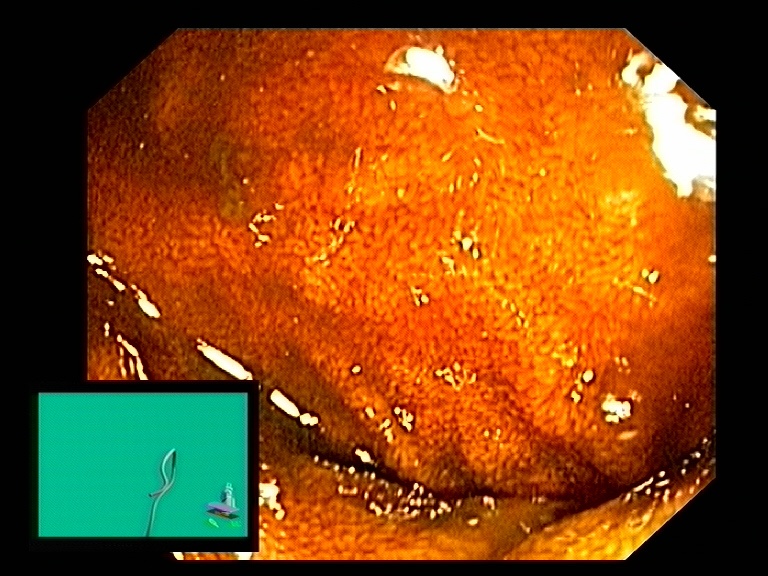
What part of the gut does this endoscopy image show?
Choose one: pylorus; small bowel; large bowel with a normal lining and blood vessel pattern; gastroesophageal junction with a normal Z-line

small bowel